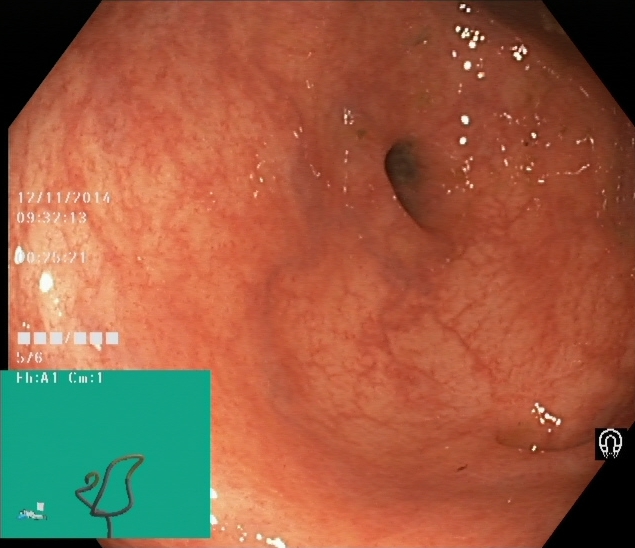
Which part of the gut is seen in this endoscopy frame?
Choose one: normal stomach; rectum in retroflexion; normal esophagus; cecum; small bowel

cecum